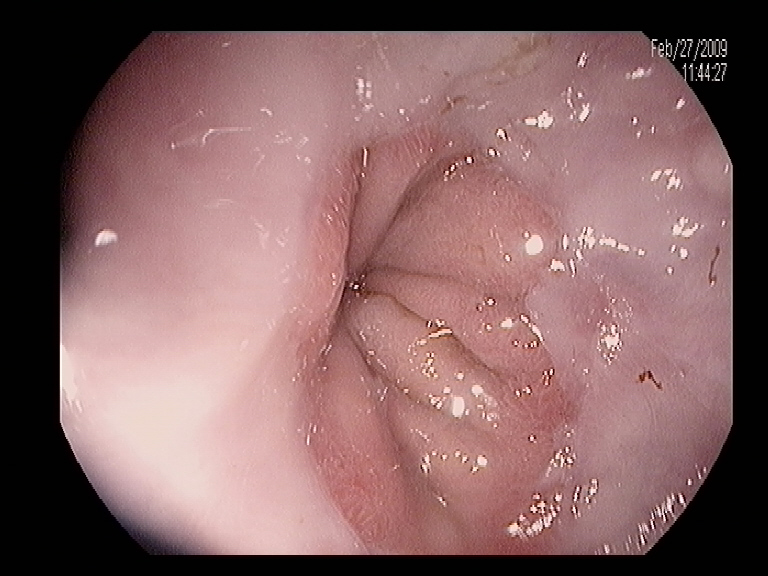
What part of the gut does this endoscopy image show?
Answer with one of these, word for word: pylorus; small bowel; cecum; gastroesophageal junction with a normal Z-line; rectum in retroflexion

gastroesophageal junction with a normal Z-line